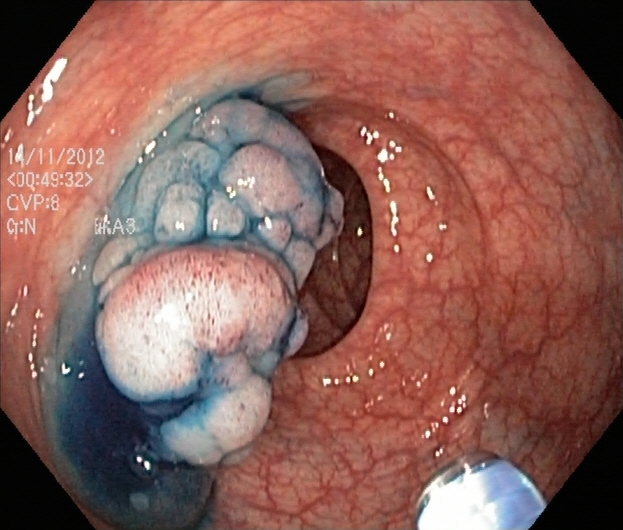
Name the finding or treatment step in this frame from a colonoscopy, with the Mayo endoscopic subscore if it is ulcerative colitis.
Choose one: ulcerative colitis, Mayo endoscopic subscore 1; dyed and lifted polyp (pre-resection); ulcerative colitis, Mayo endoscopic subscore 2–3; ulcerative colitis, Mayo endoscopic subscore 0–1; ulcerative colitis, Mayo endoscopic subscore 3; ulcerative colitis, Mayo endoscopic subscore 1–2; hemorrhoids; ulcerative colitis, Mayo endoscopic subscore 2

dyed and lifted polyp (pre-resection)